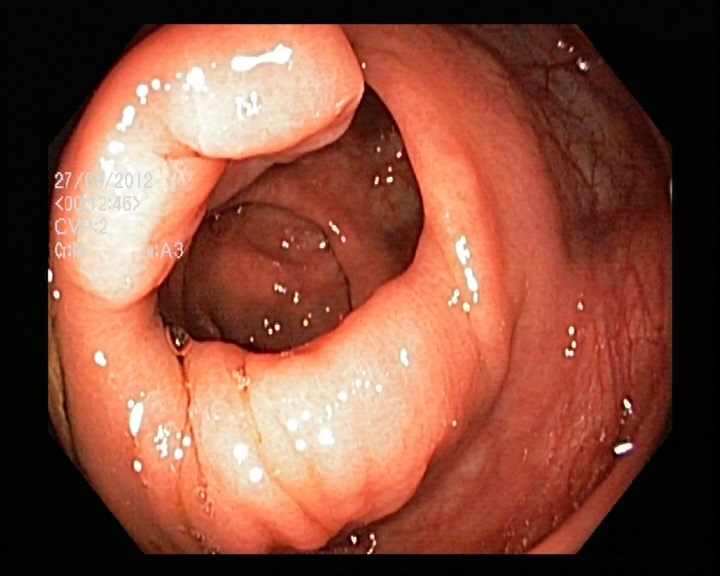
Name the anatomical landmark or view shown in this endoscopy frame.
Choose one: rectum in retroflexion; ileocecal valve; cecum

ileocecal valve